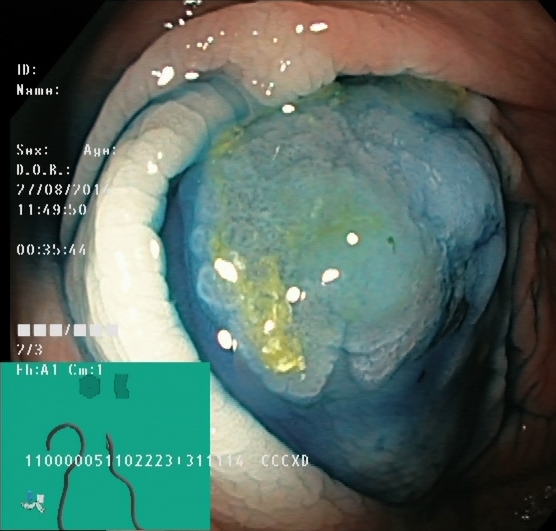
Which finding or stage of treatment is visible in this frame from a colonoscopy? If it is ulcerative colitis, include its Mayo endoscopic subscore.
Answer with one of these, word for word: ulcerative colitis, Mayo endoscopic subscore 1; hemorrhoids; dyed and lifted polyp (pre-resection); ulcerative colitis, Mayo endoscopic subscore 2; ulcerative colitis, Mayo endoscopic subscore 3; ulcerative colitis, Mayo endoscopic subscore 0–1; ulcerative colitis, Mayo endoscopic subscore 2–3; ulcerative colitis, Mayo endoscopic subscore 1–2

dyed and lifted polyp (pre-resection)